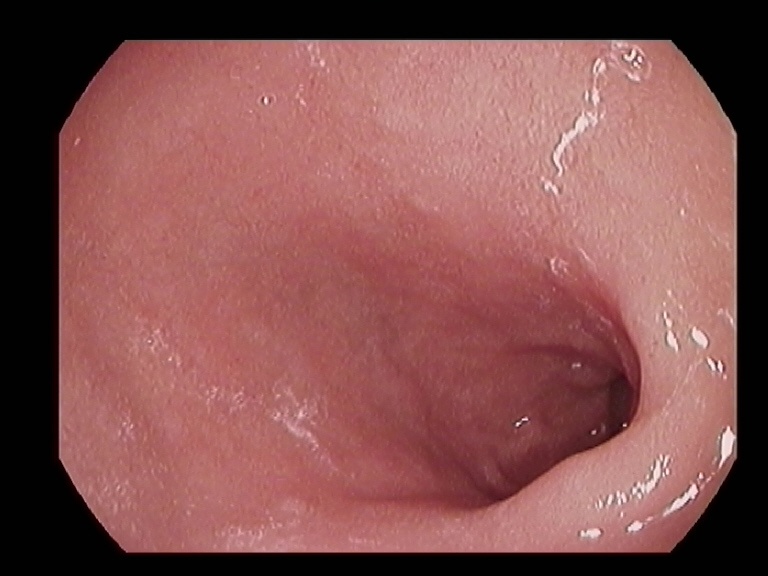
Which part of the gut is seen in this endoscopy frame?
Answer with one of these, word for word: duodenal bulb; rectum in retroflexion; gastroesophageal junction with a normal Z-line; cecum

duodenal bulb